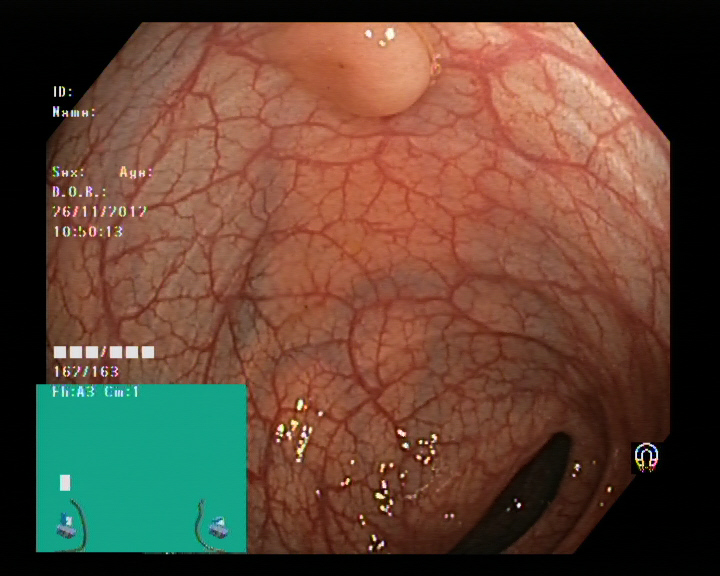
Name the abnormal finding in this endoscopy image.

colon polyp